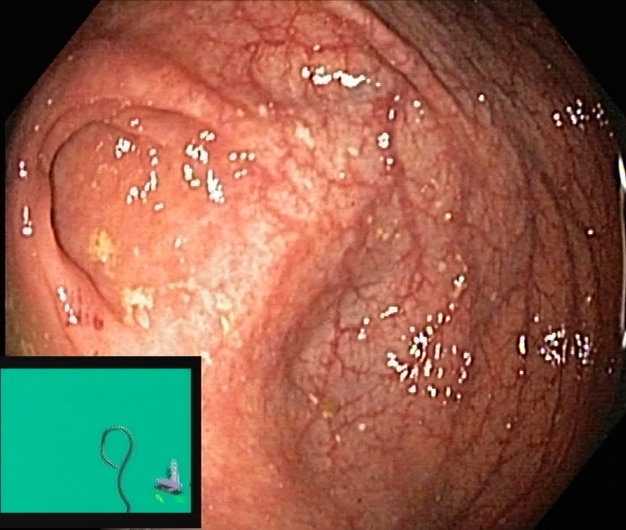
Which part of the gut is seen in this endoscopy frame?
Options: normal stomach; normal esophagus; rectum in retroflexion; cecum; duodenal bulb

cecum